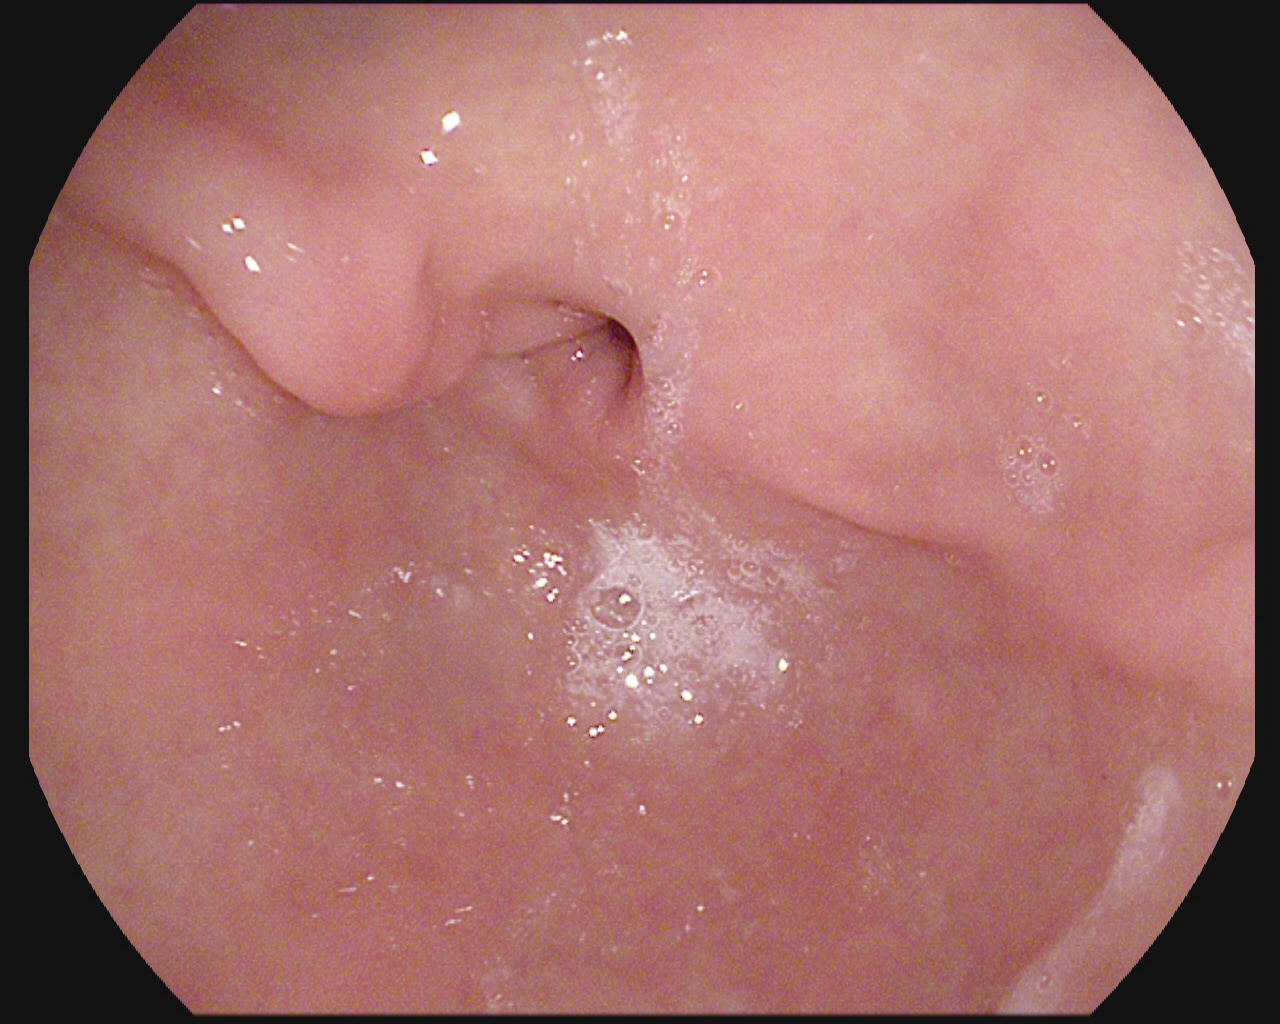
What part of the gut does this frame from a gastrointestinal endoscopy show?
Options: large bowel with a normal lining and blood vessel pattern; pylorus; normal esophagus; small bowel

pylorus